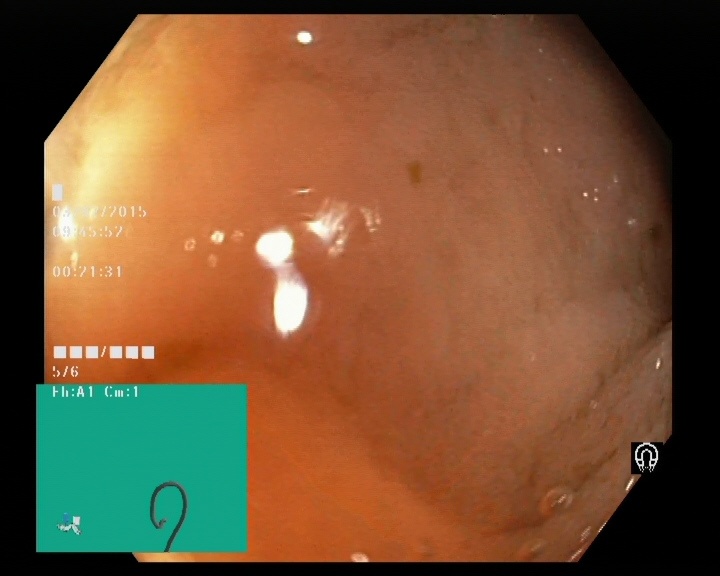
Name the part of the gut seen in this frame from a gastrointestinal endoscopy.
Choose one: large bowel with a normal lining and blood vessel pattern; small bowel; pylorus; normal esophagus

large bowel with a normal lining and blood vessel pattern